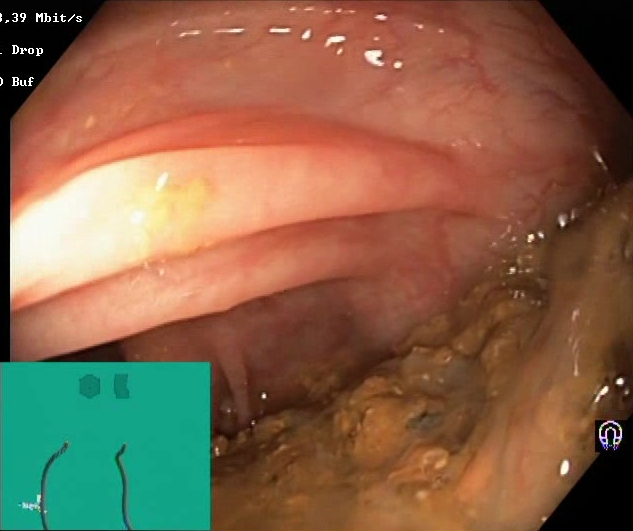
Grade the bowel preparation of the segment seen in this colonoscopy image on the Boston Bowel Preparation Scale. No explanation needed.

Boston Bowel Preparation Scale score 0–1 (inadequate preparation)